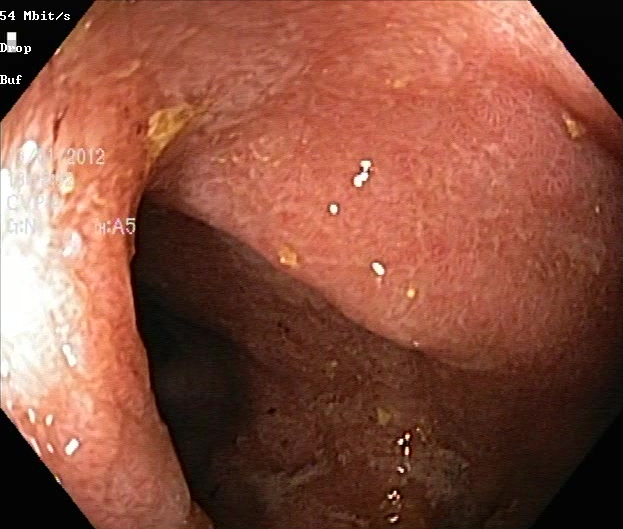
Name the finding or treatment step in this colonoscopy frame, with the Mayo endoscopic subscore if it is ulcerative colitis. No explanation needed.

ulcerative colitis, Mayo endoscopic subscore 2